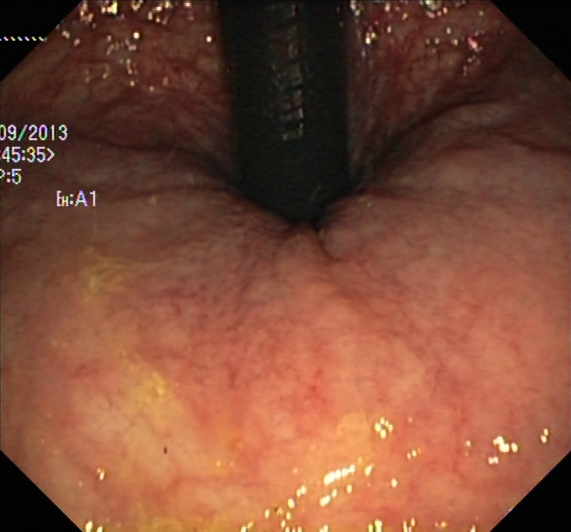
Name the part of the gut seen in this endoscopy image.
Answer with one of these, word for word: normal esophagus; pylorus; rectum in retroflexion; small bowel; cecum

rectum in retroflexion